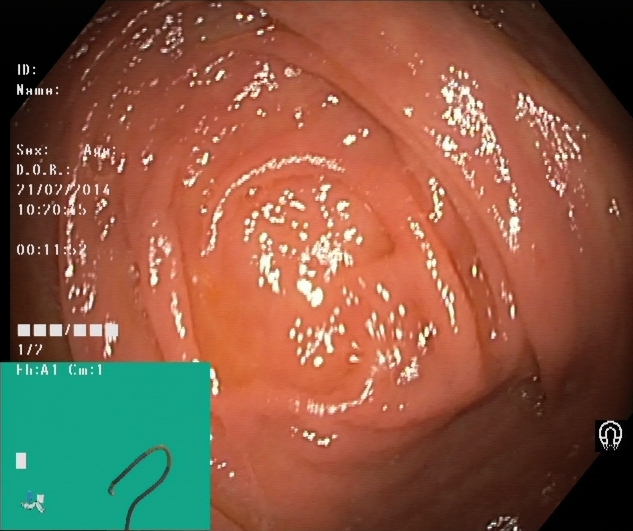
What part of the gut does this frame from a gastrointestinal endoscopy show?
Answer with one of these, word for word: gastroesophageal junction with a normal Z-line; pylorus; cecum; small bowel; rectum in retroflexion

cecum